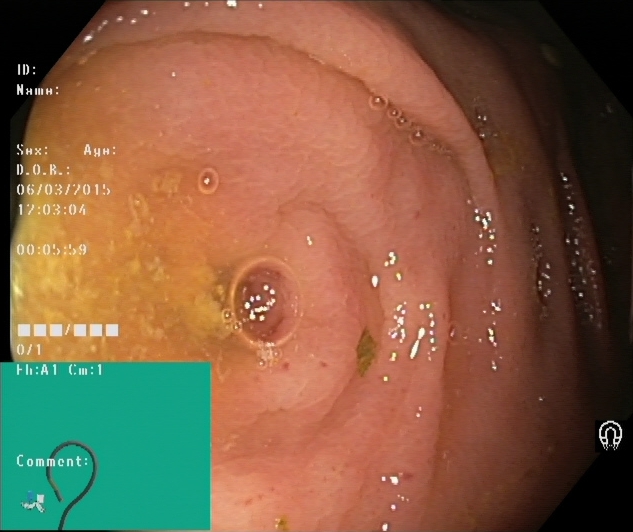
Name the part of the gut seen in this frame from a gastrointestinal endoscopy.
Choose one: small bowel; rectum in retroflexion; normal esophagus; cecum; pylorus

cecum